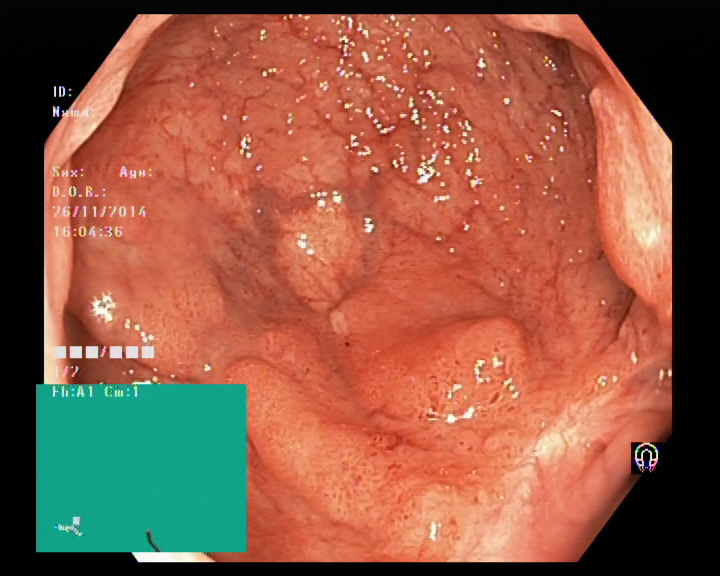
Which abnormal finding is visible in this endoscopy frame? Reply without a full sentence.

colon polyp